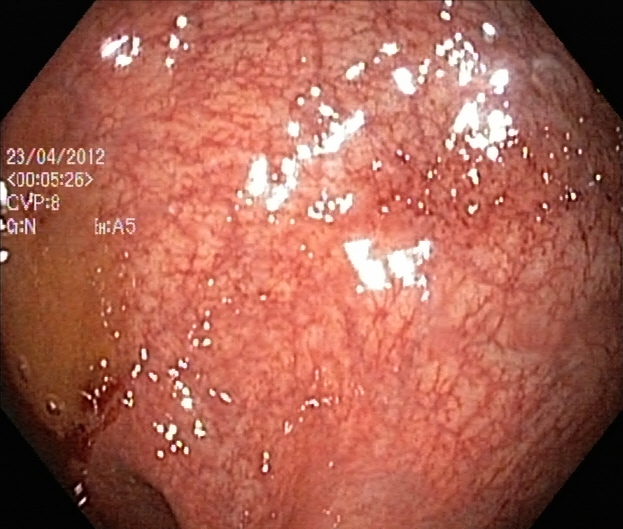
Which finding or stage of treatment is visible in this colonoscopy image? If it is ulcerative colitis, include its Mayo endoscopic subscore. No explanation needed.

ulcerative colitis, Mayo endoscopic subscore 0–1